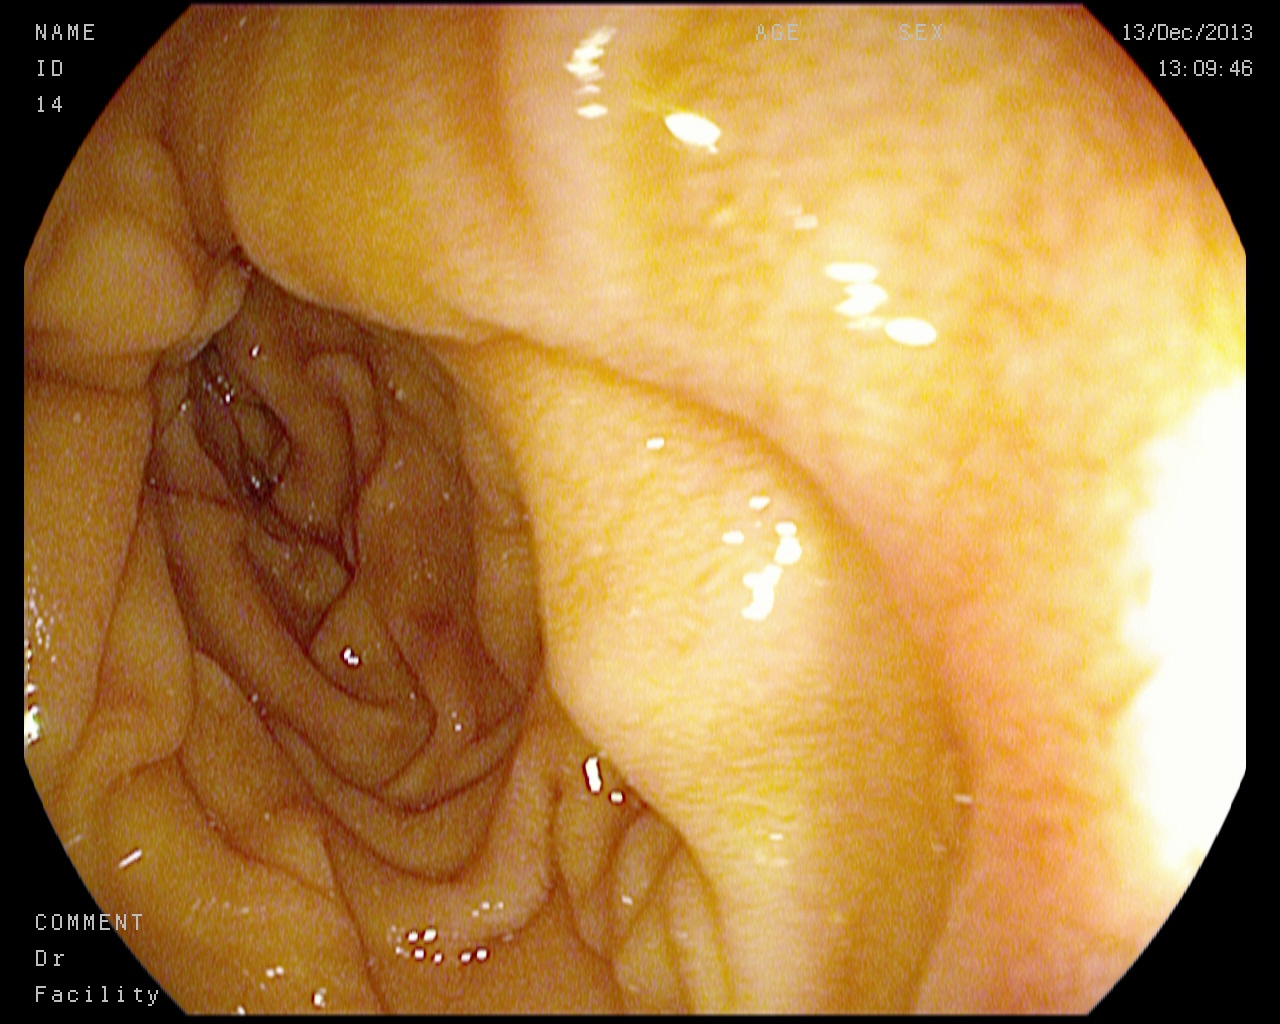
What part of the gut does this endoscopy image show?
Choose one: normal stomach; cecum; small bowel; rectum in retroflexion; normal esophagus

small bowel